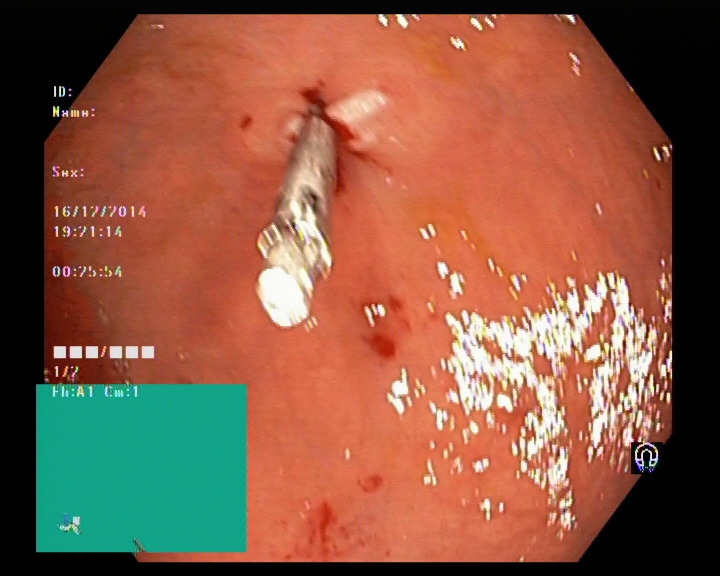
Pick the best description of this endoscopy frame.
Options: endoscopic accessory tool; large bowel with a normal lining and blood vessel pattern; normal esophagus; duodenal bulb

endoscopic accessory tool